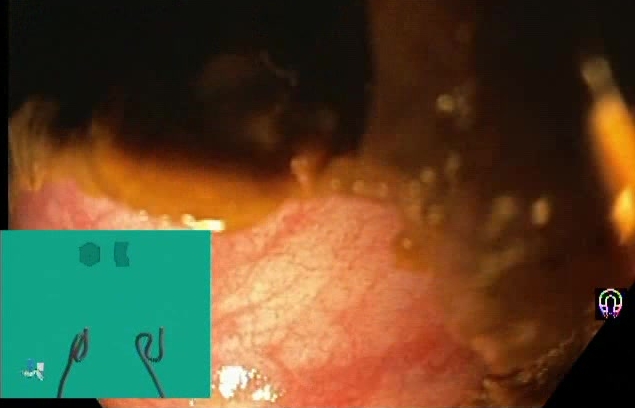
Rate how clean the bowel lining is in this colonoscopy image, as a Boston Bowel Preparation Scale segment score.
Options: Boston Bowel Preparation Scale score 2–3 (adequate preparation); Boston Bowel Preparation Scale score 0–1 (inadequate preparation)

Boston Bowel Preparation Scale score 0–1 (inadequate preparation)